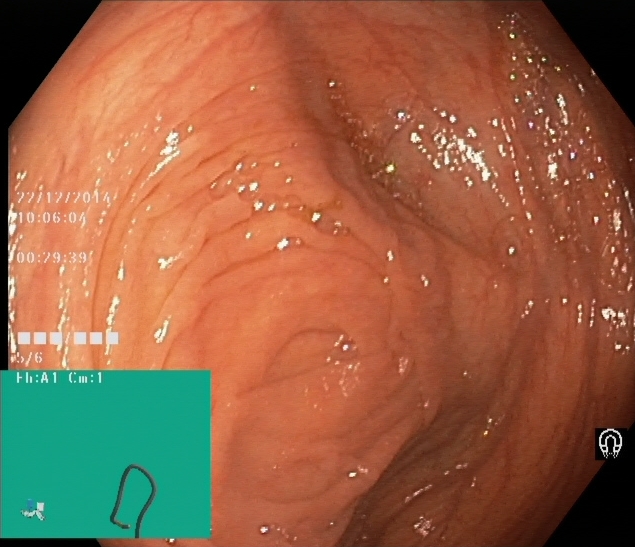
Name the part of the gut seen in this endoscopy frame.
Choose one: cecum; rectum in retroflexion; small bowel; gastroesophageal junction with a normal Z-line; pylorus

cecum